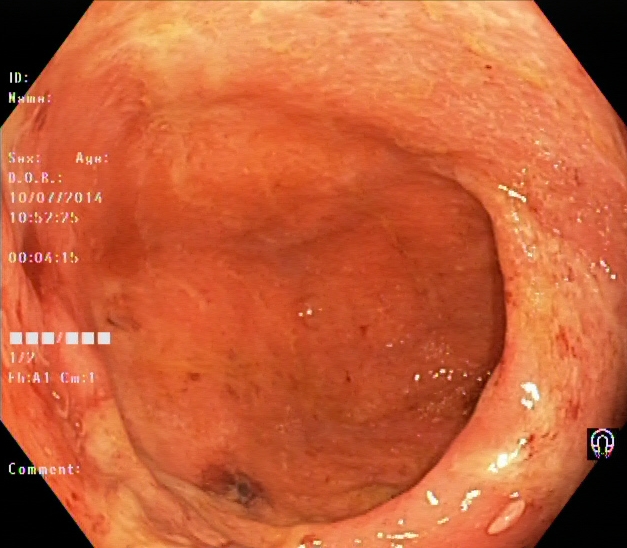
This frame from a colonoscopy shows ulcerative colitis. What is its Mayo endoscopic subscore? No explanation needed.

ulcerative colitis, Mayo endoscopic subscore 2